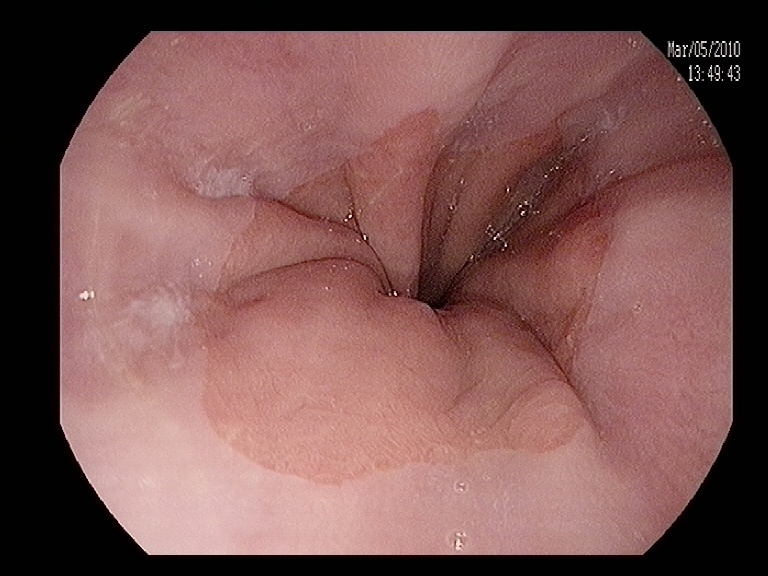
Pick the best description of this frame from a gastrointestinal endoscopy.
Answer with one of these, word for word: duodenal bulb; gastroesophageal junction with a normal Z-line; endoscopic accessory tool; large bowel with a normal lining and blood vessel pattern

gastroesophageal junction with a normal Z-line